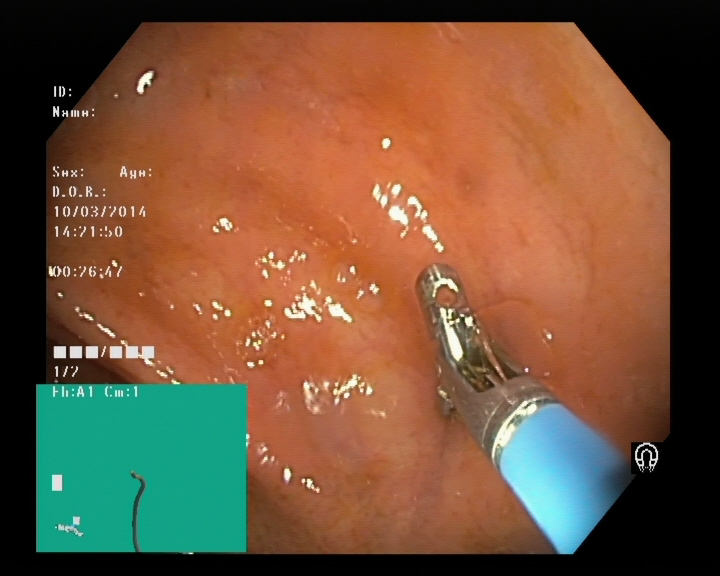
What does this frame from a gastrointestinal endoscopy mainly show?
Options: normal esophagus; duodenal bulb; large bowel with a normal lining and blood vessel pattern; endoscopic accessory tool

endoscopic accessory tool